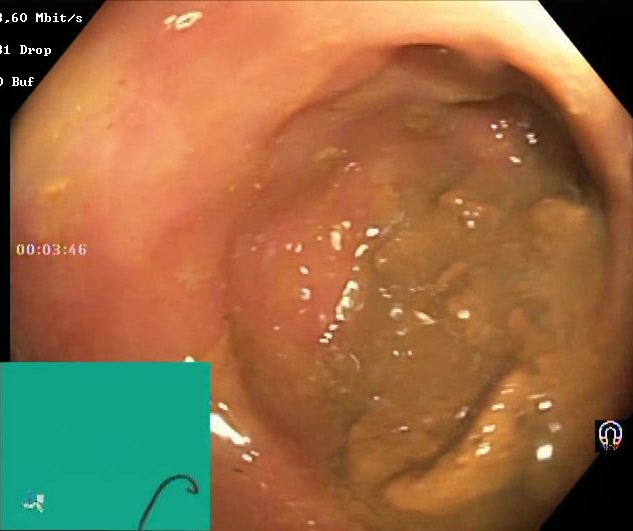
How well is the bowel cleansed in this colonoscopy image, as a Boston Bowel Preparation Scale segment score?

Boston Bowel Preparation Scale score 0–1 (inadequate preparation)